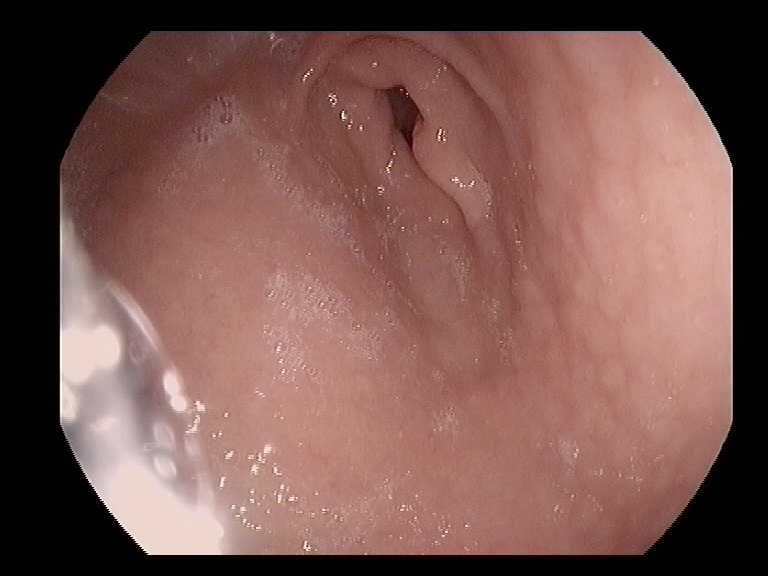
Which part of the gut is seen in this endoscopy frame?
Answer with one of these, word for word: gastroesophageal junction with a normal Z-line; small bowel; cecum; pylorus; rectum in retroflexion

pylorus